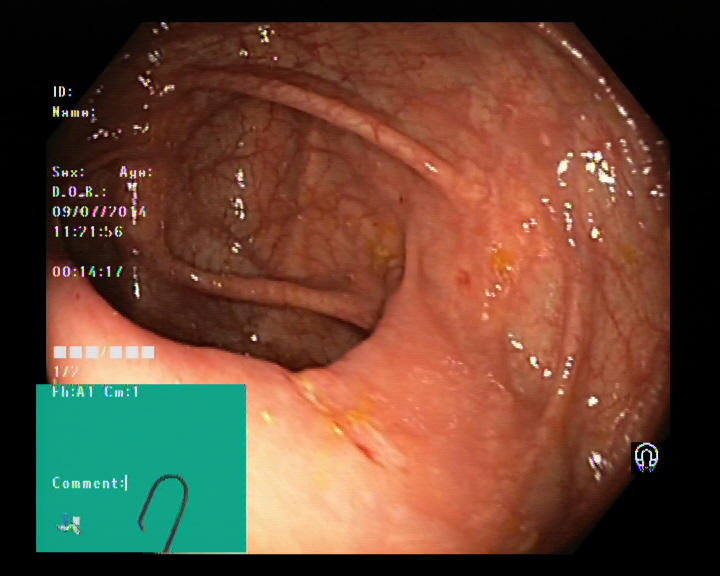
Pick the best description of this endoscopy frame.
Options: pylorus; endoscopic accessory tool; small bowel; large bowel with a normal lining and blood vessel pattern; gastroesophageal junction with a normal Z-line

large bowel with a normal lining and blood vessel pattern